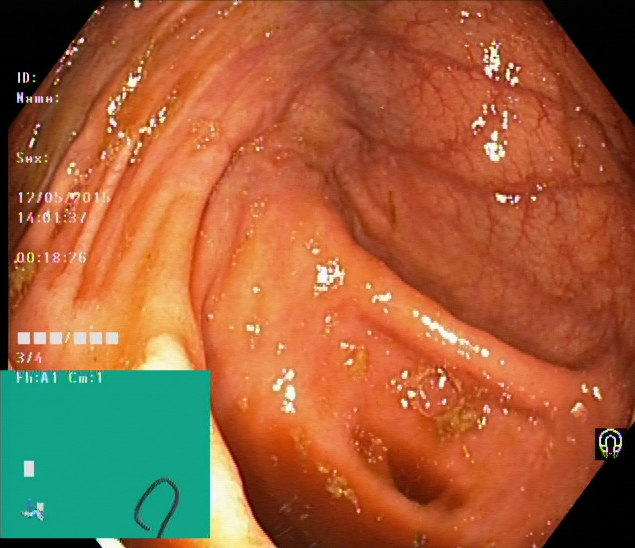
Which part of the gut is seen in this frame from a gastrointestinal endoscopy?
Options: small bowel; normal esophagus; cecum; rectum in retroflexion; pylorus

cecum